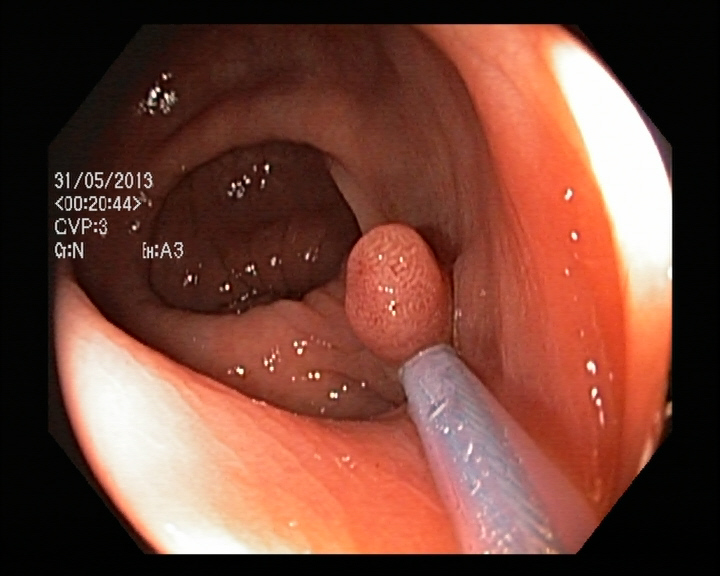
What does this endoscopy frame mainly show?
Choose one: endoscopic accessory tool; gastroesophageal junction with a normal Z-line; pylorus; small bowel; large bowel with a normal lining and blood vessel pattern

endoscopic accessory tool